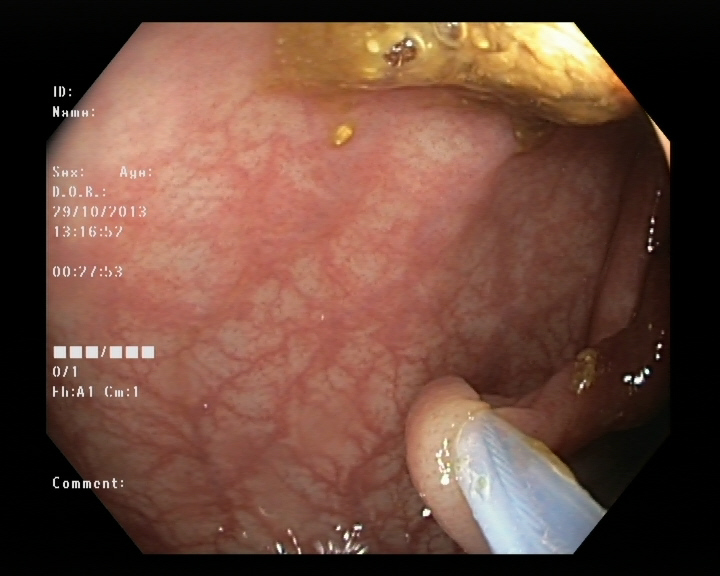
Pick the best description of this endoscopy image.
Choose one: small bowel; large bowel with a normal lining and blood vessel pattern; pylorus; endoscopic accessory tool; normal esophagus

endoscopic accessory tool